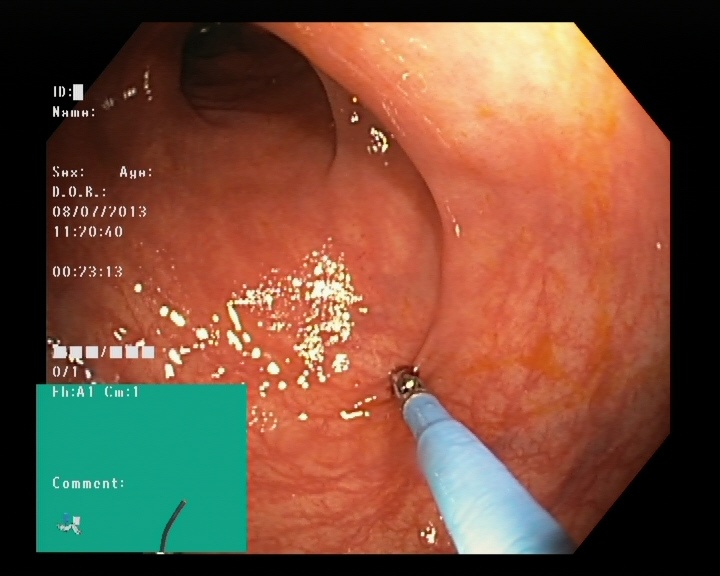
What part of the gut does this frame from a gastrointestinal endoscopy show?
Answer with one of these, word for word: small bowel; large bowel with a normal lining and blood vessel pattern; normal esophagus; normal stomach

large bowel with a normal lining and blood vessel pattern